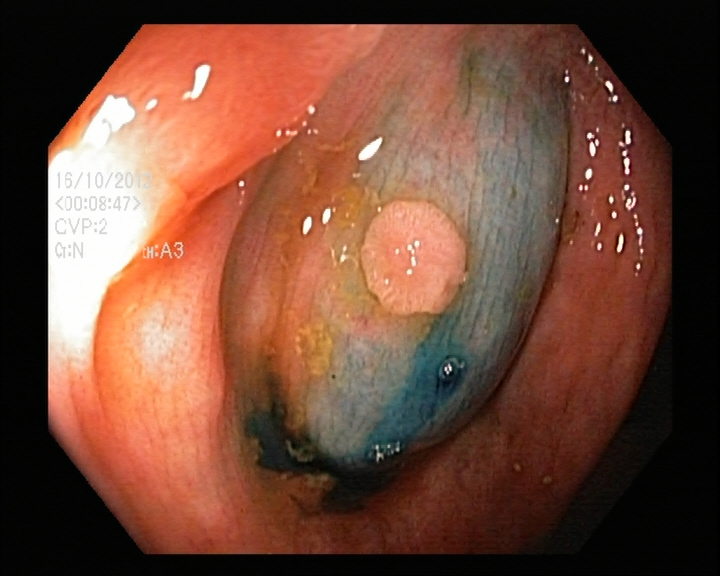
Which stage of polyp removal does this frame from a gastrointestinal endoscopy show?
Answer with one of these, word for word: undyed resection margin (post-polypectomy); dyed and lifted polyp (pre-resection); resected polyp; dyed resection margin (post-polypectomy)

dyed and lifted polyp (pre-resection)